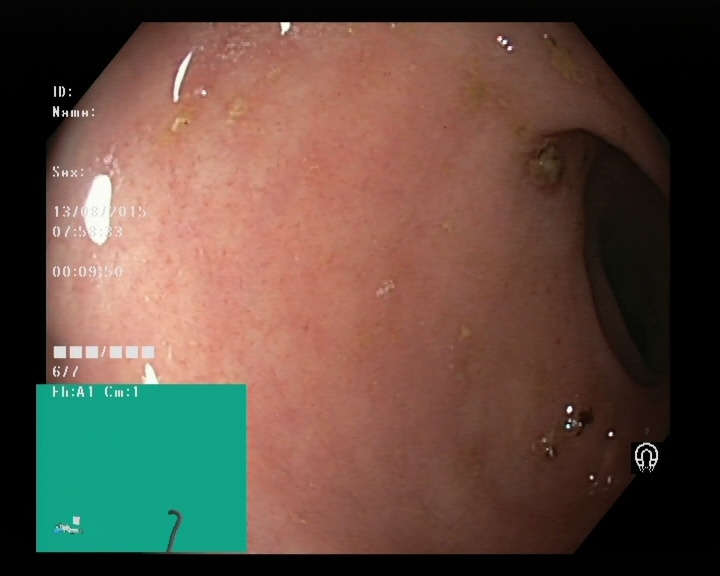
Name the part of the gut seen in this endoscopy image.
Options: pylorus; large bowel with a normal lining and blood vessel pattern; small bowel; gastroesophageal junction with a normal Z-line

large bowel with a normal lining and blood vessel pattern